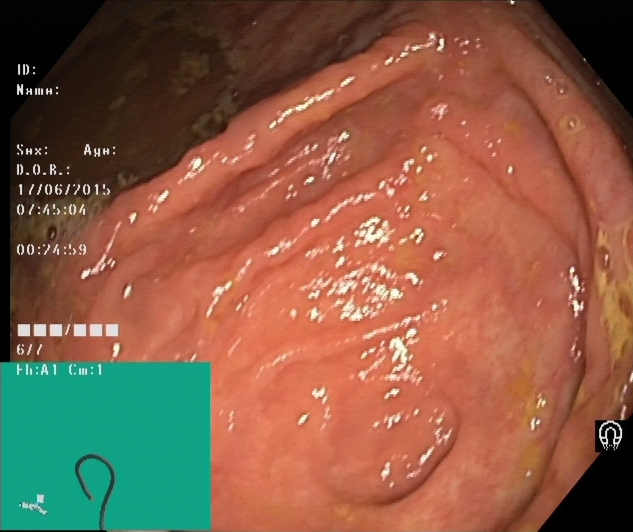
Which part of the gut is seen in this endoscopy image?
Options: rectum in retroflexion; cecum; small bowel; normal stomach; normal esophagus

cecum